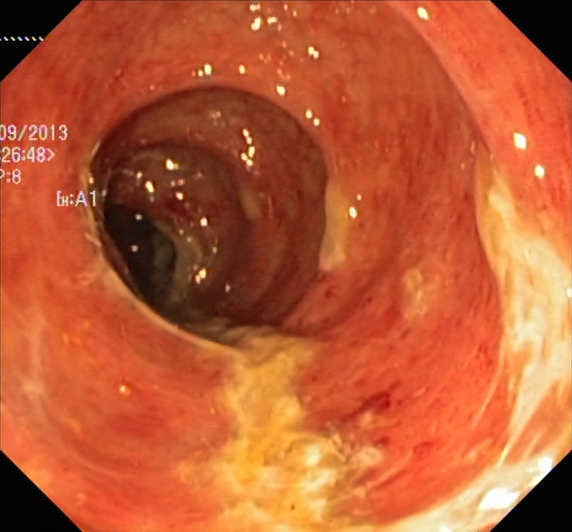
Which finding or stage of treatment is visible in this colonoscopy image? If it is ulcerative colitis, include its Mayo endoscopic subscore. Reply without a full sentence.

ulcerative colitis, Mayo endoscopic subscore 2